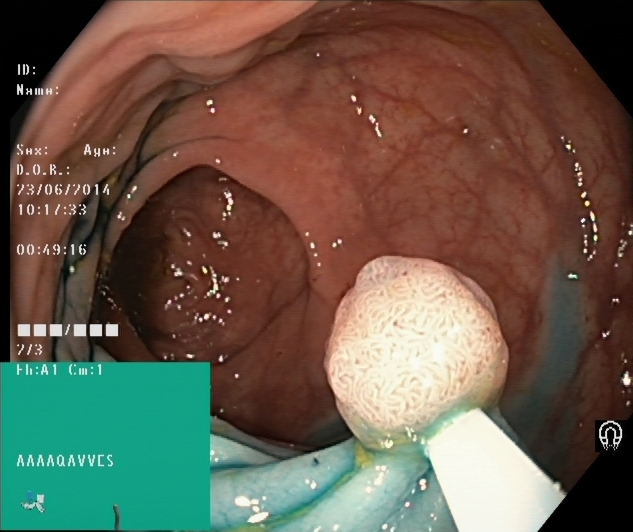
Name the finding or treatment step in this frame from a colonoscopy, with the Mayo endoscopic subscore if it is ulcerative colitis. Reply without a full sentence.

dyed and lifted polyp (pre-resection)